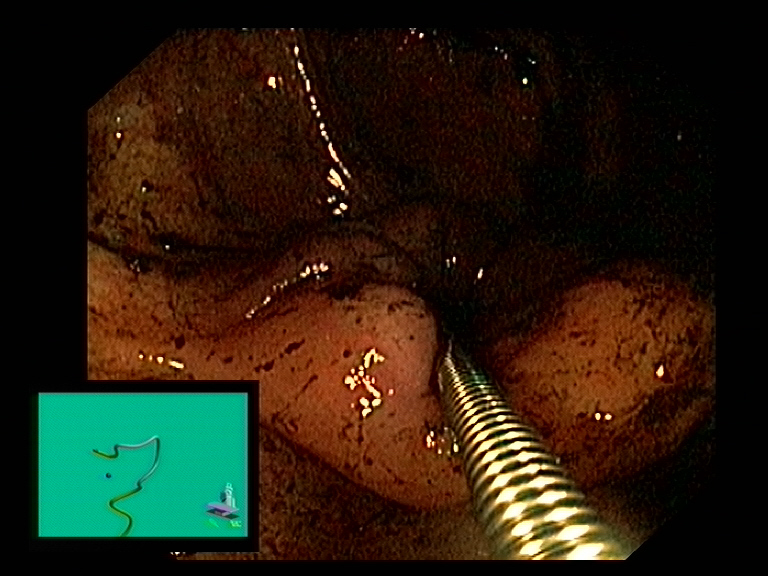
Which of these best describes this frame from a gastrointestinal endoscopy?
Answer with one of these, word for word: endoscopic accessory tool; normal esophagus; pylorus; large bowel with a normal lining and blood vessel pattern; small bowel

endoscopic accessory tool